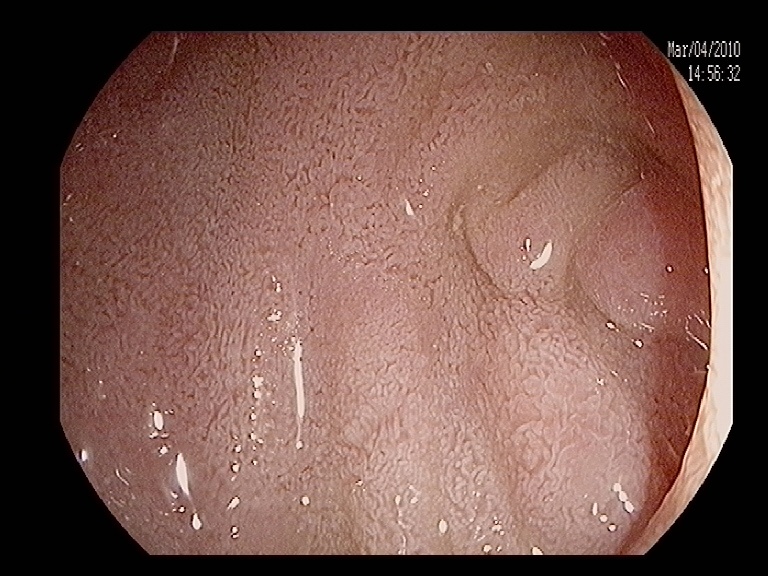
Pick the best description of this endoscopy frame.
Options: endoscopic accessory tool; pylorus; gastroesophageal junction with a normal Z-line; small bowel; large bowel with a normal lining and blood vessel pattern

small bowel